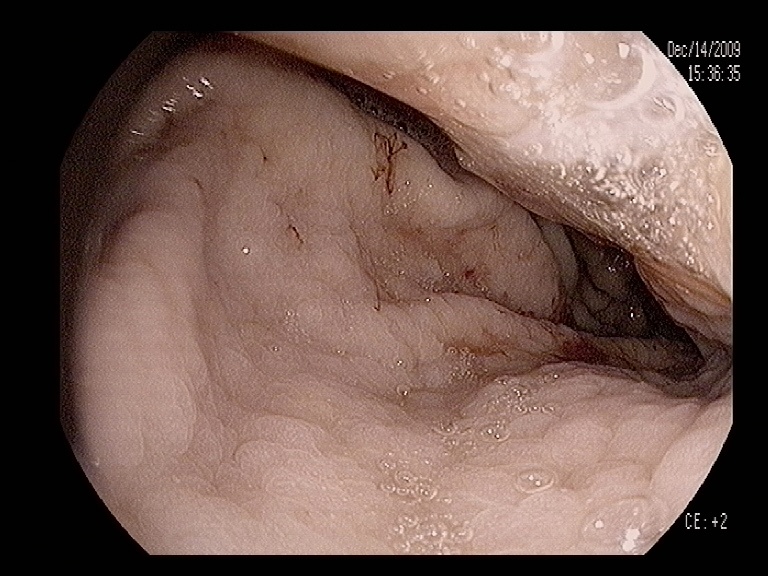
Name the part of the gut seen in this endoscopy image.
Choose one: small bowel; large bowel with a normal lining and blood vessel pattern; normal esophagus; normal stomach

normal stomach